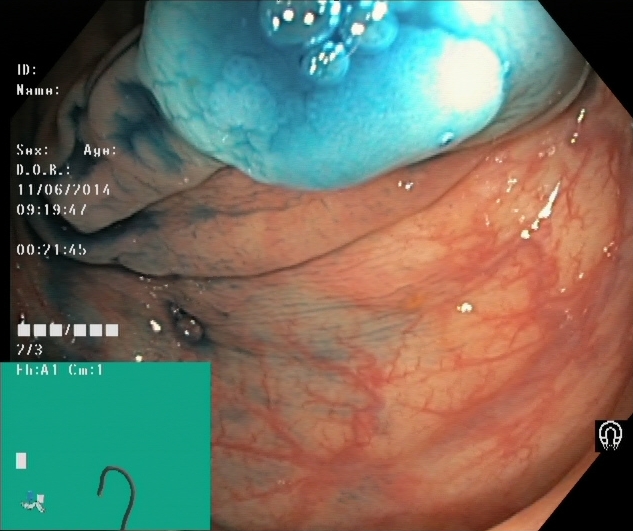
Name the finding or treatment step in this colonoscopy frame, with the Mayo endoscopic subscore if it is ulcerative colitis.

dyed and lifted polyp (pre-resection)